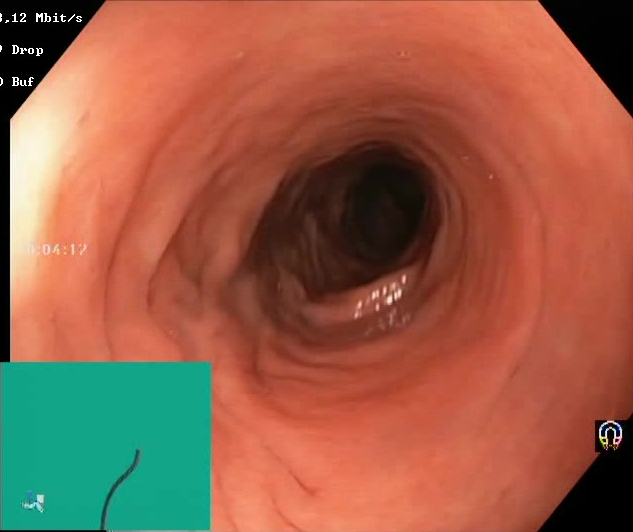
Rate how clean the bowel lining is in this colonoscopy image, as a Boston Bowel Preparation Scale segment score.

Boston Bowel Preparation Scale score 2–3 (adequate preparation)